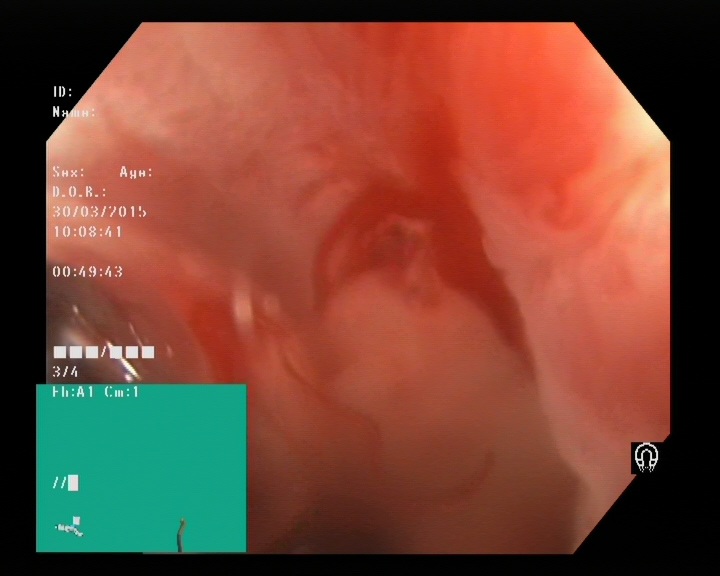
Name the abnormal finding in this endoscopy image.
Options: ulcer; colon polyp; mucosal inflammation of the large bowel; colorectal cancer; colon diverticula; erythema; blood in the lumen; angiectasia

blood in the lumen